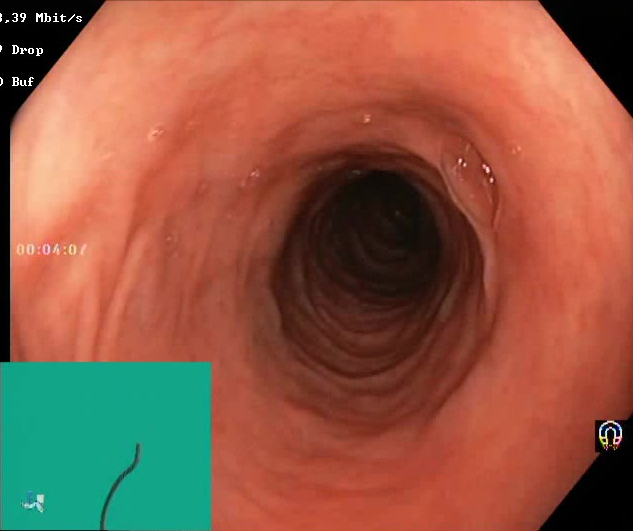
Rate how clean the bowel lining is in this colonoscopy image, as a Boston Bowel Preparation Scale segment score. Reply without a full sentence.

Boston Bowel Preparation Scale score 2–3 (adequate preparation)